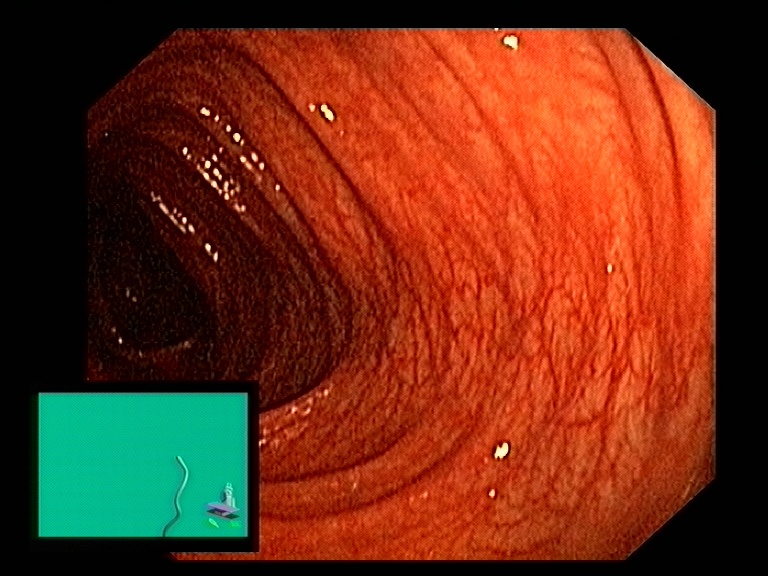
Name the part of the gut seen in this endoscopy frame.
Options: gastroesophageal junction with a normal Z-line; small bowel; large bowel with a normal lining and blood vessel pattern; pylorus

large bowel with a normal lining and blood vessel pattern